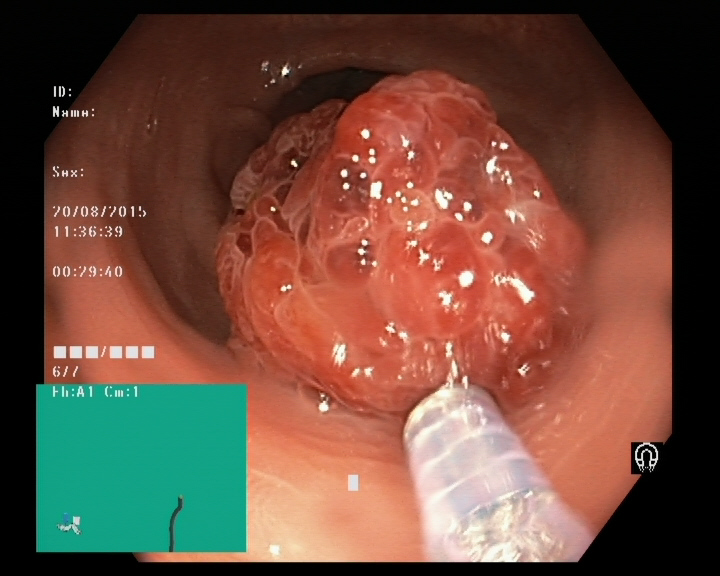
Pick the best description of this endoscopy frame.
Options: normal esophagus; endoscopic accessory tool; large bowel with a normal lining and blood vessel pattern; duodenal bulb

endoscopic accessory tool